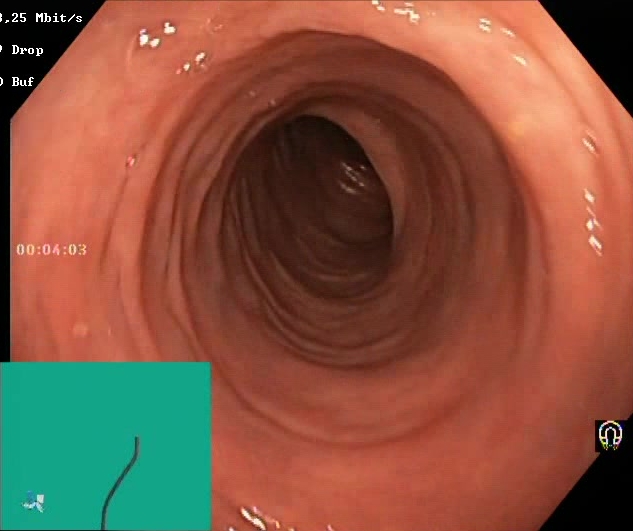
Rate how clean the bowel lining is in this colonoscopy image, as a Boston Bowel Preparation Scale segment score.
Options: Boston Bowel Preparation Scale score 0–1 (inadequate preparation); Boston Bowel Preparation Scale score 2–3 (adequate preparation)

Boston Bowel Preparation Scale score 2–3 (adequate preparation)